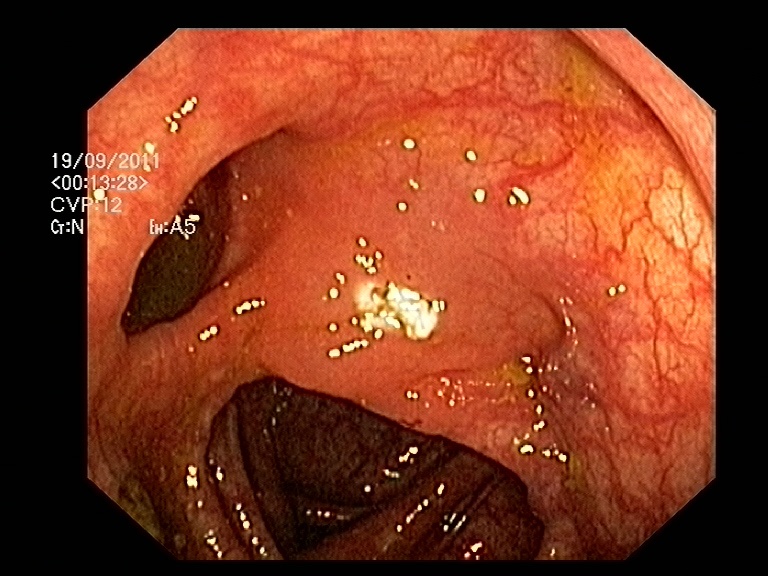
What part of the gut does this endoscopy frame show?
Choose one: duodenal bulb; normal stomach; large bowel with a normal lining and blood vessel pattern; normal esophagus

large bowel with a normal lining and blood vessel pattern